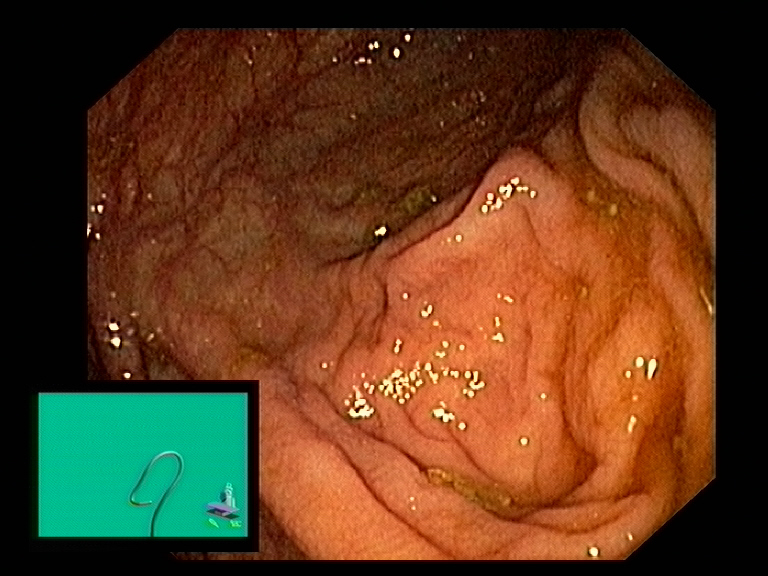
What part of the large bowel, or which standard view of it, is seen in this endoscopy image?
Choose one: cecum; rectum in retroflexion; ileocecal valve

cecum